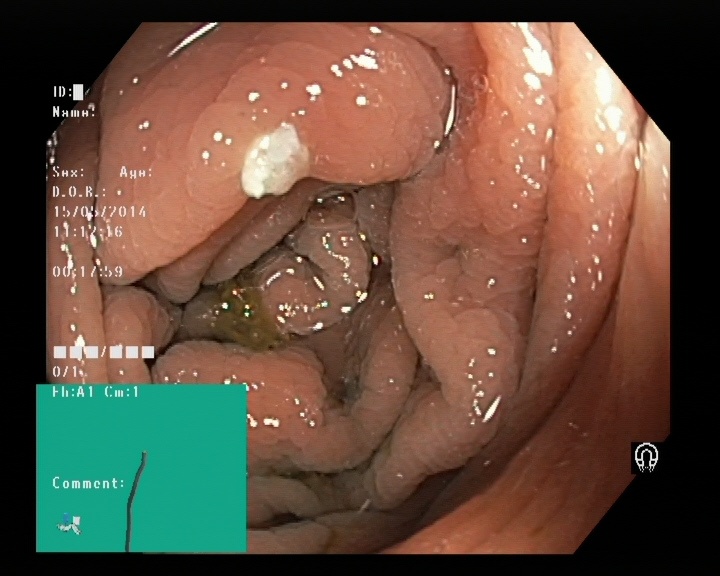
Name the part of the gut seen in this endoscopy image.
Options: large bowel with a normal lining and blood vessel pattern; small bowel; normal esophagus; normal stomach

large bowel with a normal lining and blood vessel pattern